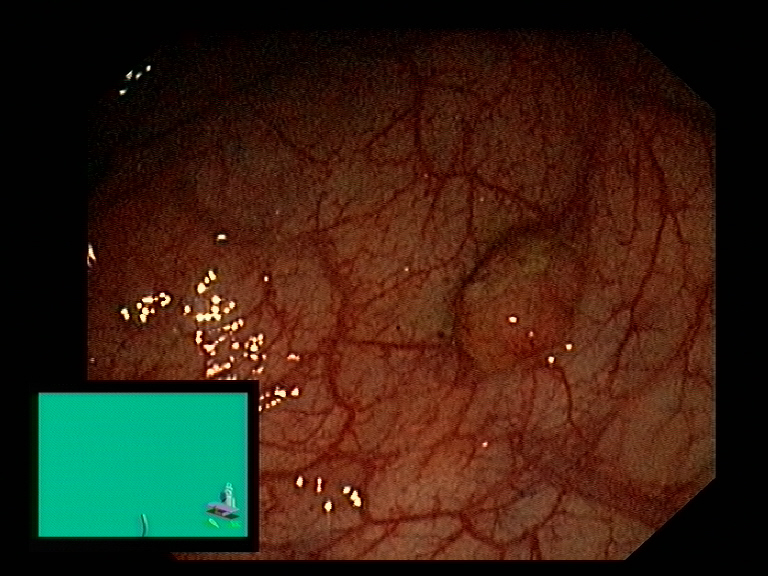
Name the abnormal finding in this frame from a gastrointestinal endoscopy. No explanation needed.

colon polyp